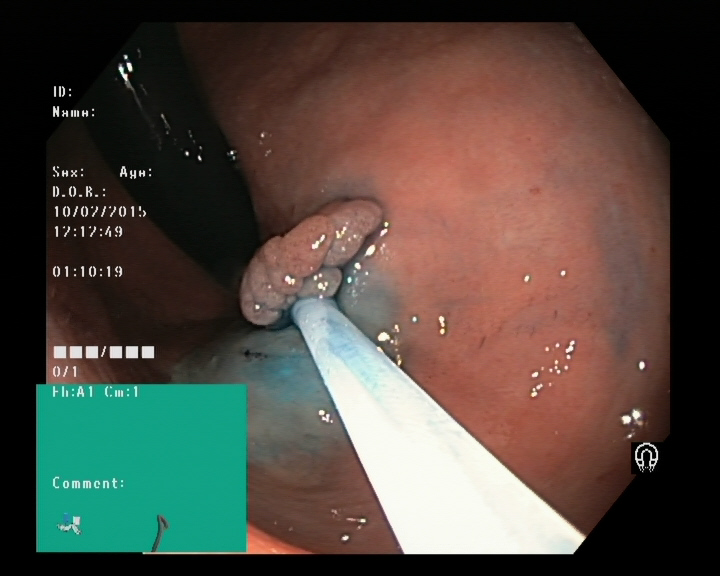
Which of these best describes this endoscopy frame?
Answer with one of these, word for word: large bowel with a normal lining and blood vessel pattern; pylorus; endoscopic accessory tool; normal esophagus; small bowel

endoscopic accessory tool